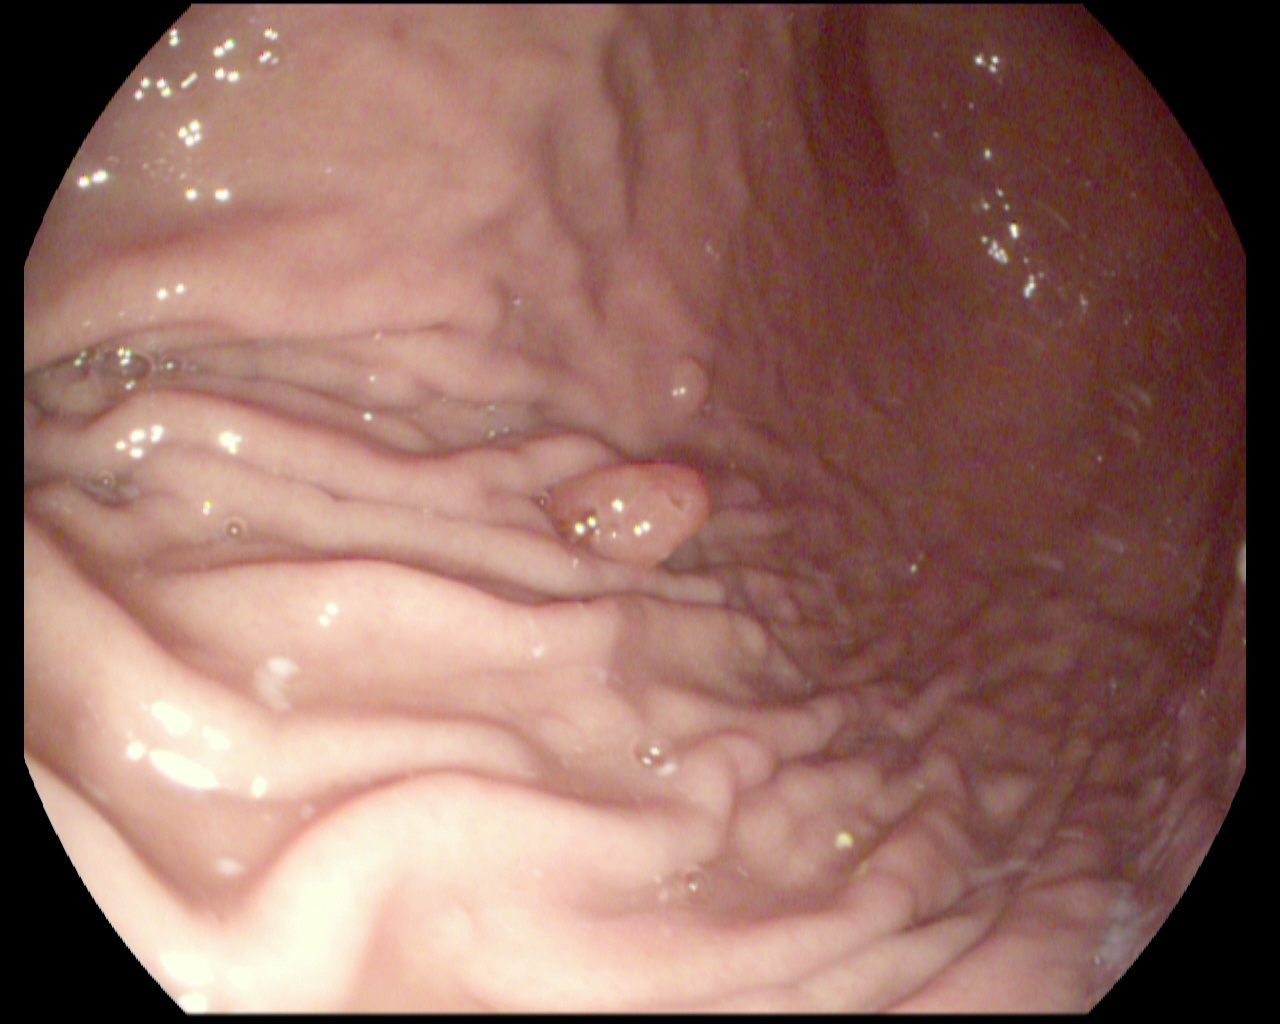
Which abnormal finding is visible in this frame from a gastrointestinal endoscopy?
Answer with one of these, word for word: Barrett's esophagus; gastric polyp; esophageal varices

gastric polyp